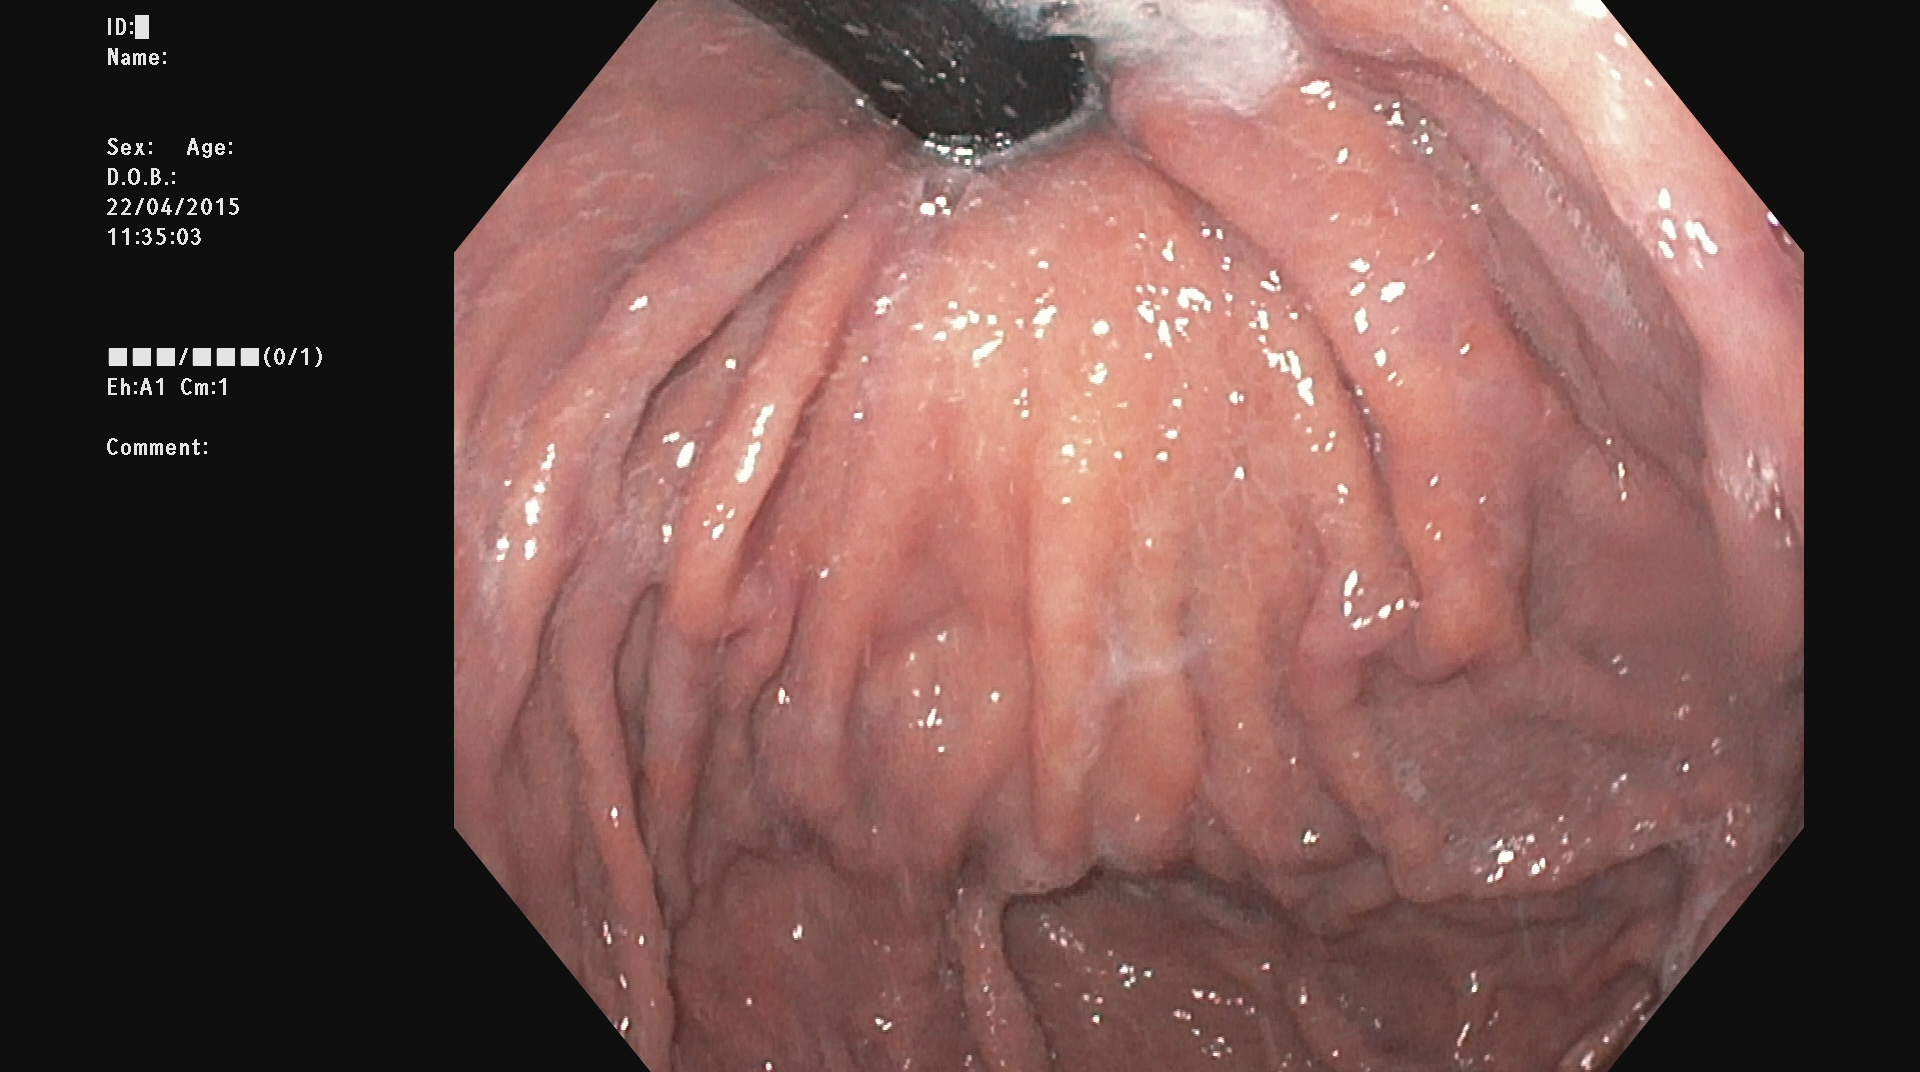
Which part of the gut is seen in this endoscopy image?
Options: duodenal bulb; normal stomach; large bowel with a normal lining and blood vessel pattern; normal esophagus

normal stomach